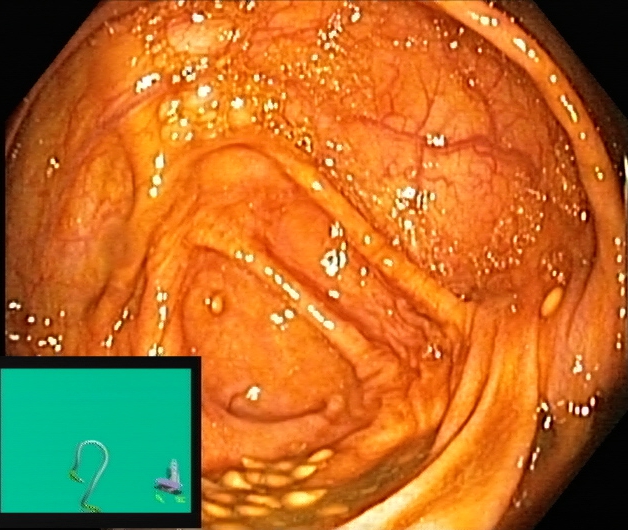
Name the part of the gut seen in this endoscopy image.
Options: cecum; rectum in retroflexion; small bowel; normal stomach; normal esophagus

cecum